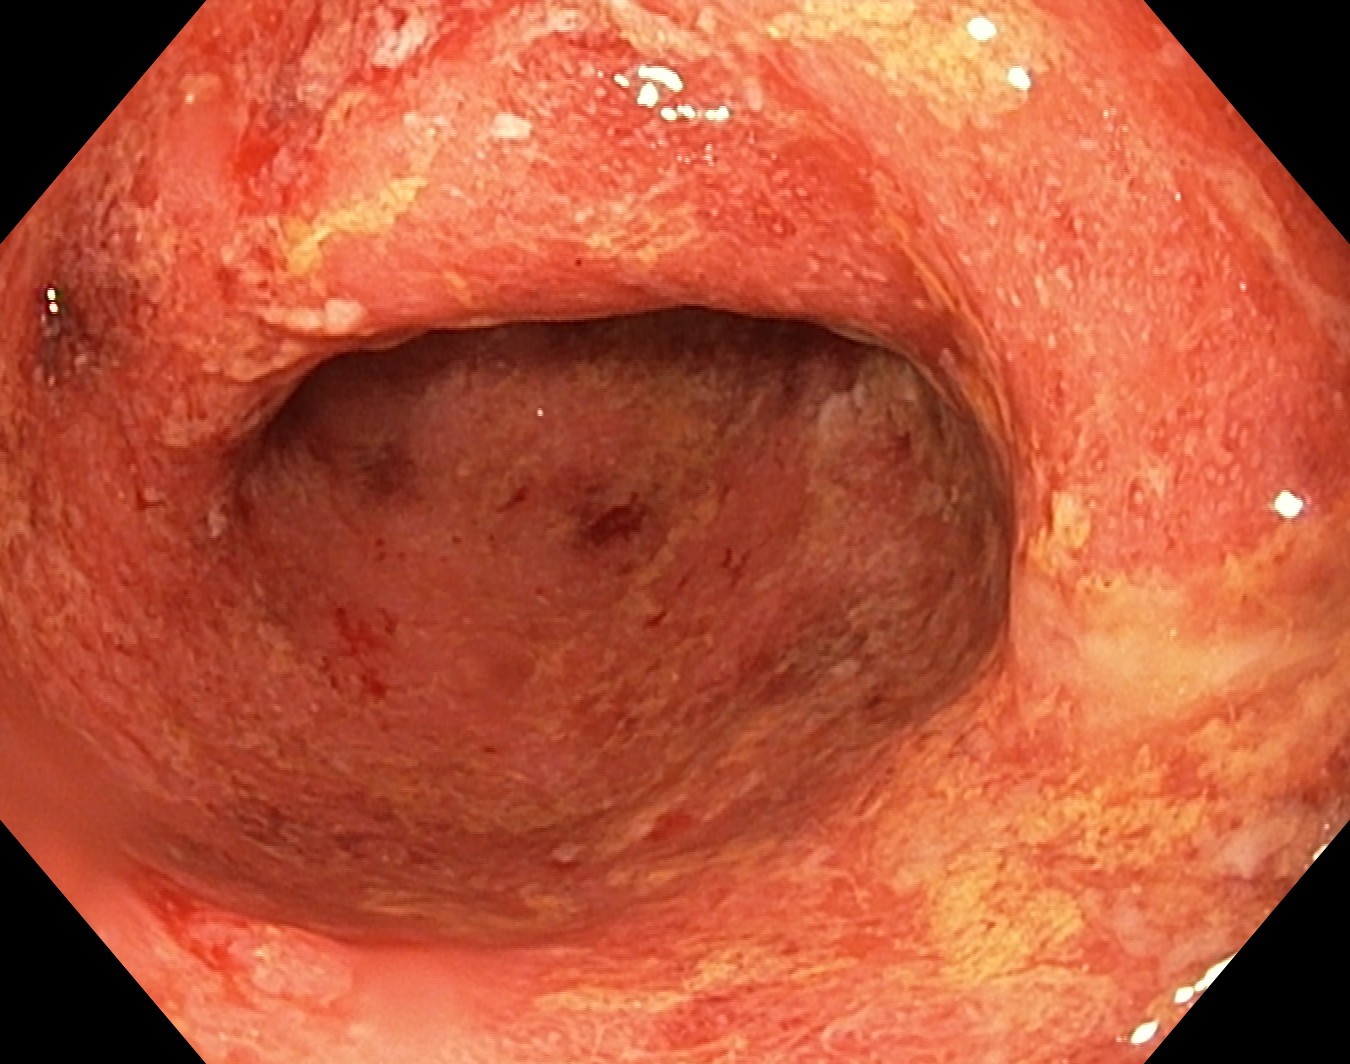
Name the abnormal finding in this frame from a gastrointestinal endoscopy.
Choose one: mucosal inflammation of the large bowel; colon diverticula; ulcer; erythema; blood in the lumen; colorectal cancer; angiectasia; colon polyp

mucosal inflammation of the large bowel